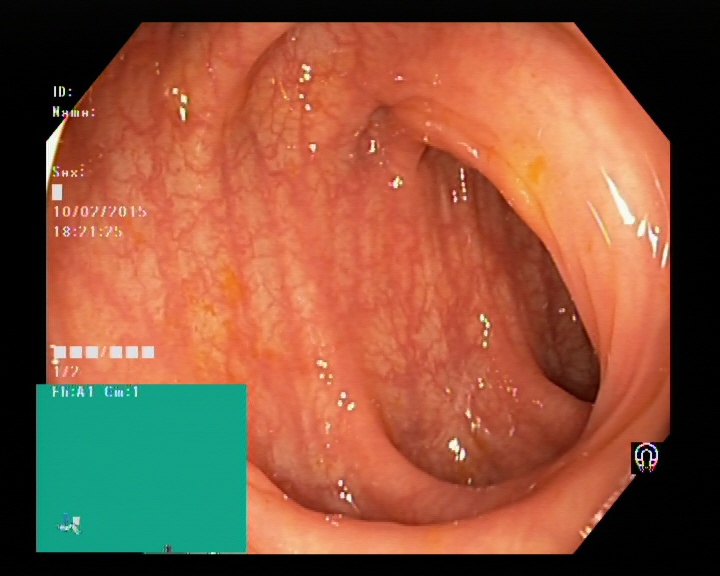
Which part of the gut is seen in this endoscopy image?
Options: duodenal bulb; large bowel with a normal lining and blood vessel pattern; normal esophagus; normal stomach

large bowel with a normal lining and blood vessel pattern